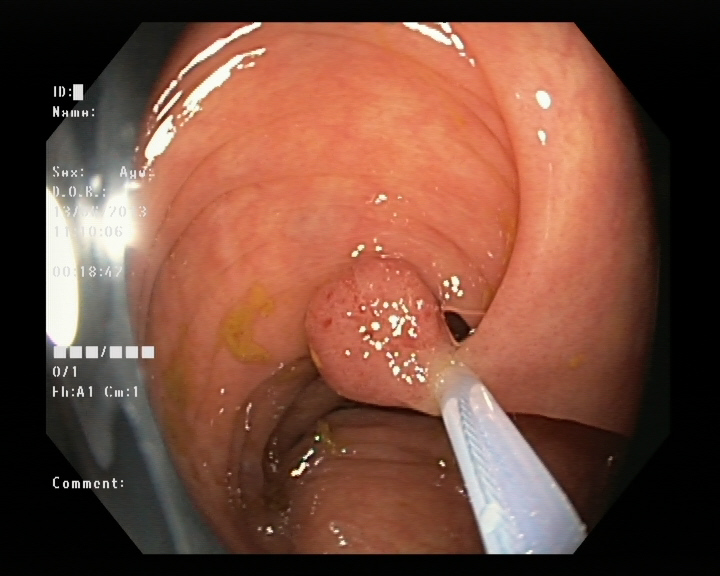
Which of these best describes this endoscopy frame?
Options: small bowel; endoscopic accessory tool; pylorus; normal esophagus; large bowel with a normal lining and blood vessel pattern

endoscopic accessory tool